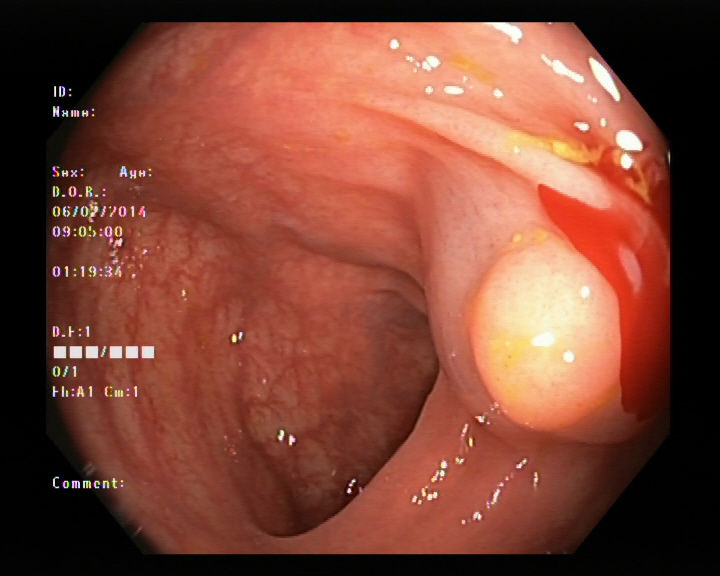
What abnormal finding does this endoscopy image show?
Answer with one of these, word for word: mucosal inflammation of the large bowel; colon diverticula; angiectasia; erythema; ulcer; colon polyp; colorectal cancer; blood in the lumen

colon polyp